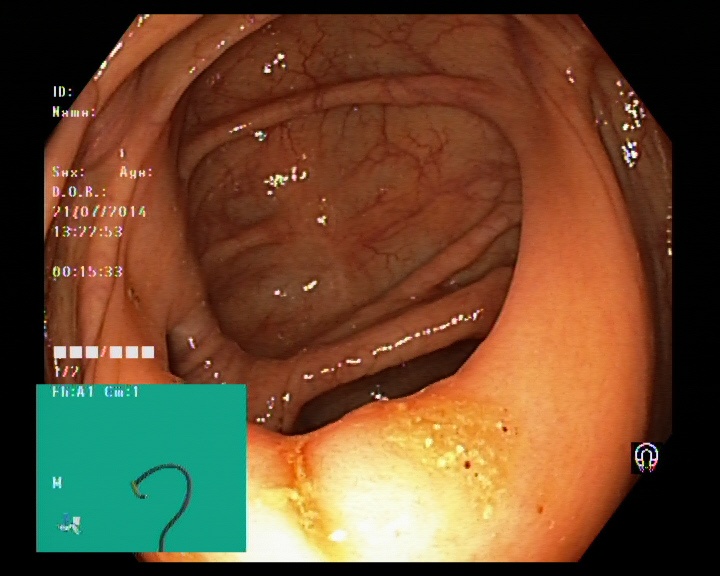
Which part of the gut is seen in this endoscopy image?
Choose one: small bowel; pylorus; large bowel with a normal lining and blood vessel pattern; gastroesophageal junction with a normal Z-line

large bowel with a normal lining and blood vessel pattern